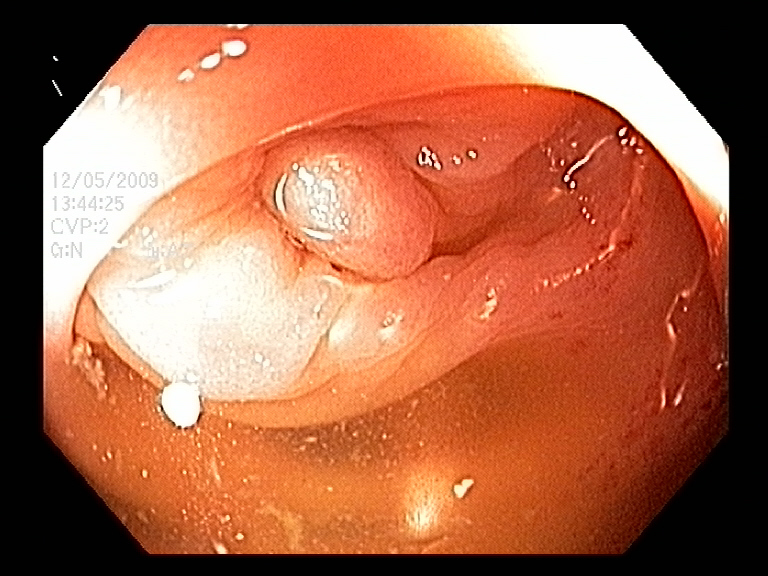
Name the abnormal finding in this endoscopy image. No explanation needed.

colon polyp